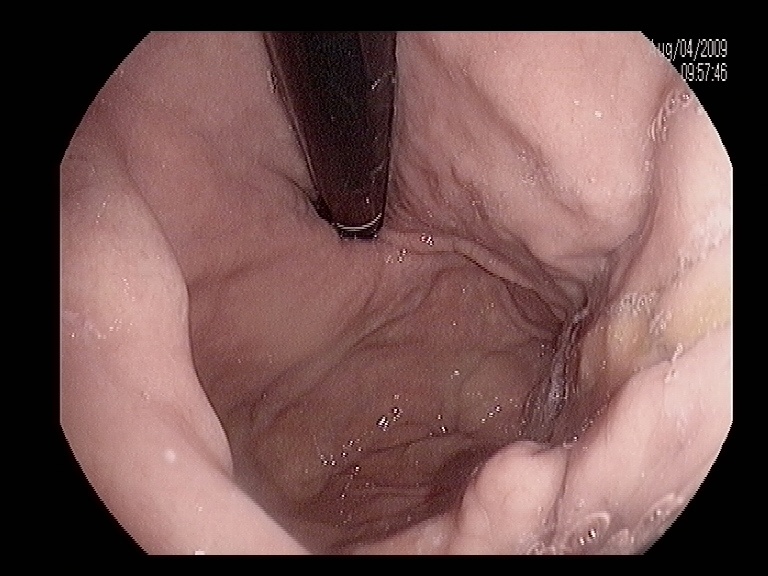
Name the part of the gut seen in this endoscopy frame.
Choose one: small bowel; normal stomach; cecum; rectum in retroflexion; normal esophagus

normal stomach